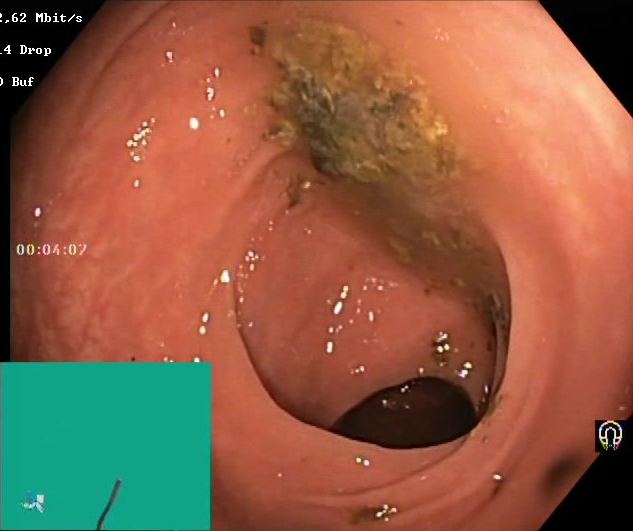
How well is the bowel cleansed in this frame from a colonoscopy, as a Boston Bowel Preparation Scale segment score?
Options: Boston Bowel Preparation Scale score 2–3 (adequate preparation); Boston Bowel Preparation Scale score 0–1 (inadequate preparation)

Boston Bowel Preparation Scale score 0–1 (inadequate preparation)